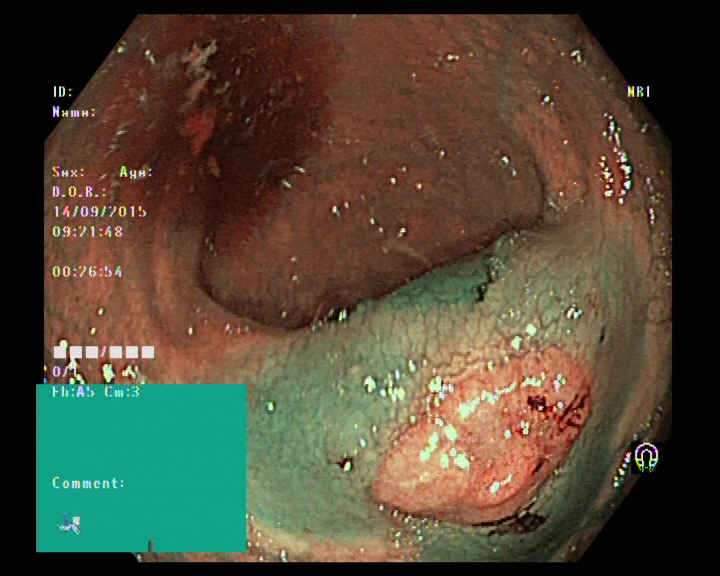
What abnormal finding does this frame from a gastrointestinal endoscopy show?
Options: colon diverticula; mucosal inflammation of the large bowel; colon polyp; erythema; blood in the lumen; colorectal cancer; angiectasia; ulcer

colon polyp